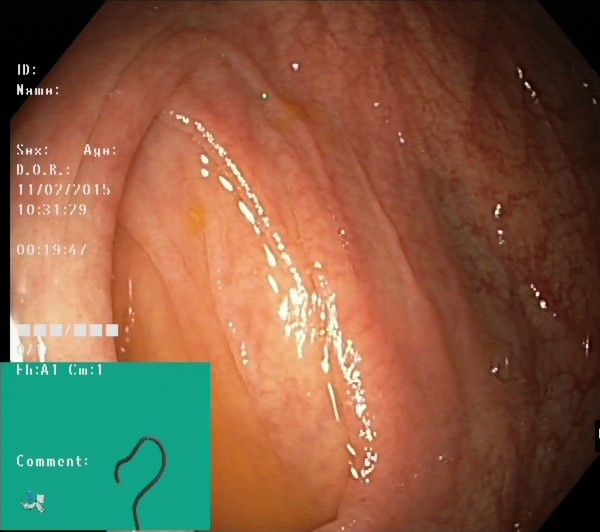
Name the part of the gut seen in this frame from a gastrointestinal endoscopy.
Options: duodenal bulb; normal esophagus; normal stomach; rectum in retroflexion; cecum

cecum